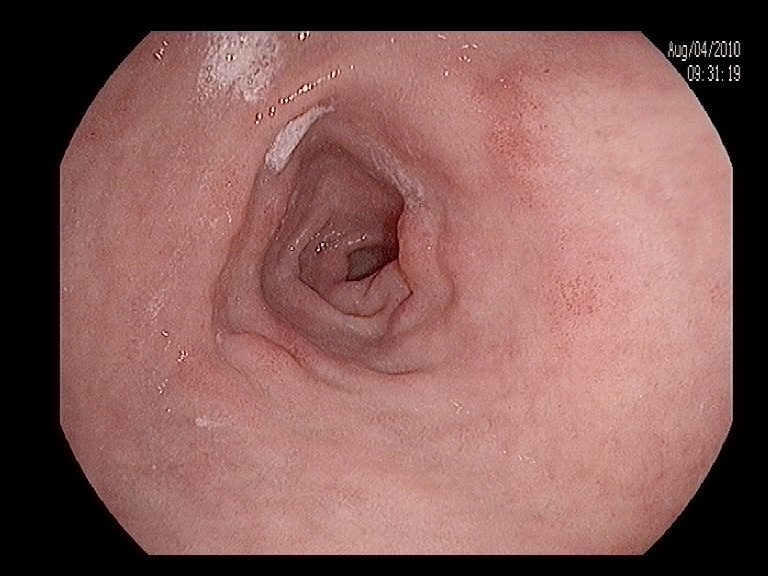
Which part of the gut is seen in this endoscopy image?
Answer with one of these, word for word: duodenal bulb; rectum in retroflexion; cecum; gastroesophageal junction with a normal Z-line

duodenal bulb